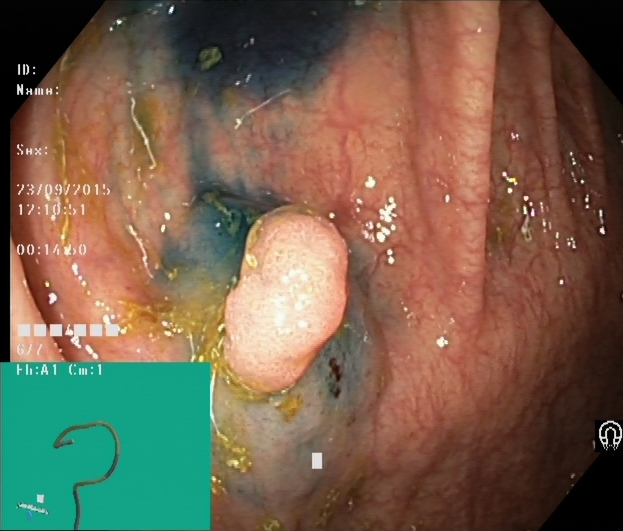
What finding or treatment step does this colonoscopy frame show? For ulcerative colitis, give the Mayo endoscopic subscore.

dyed and lifted polyp (pre-resection)